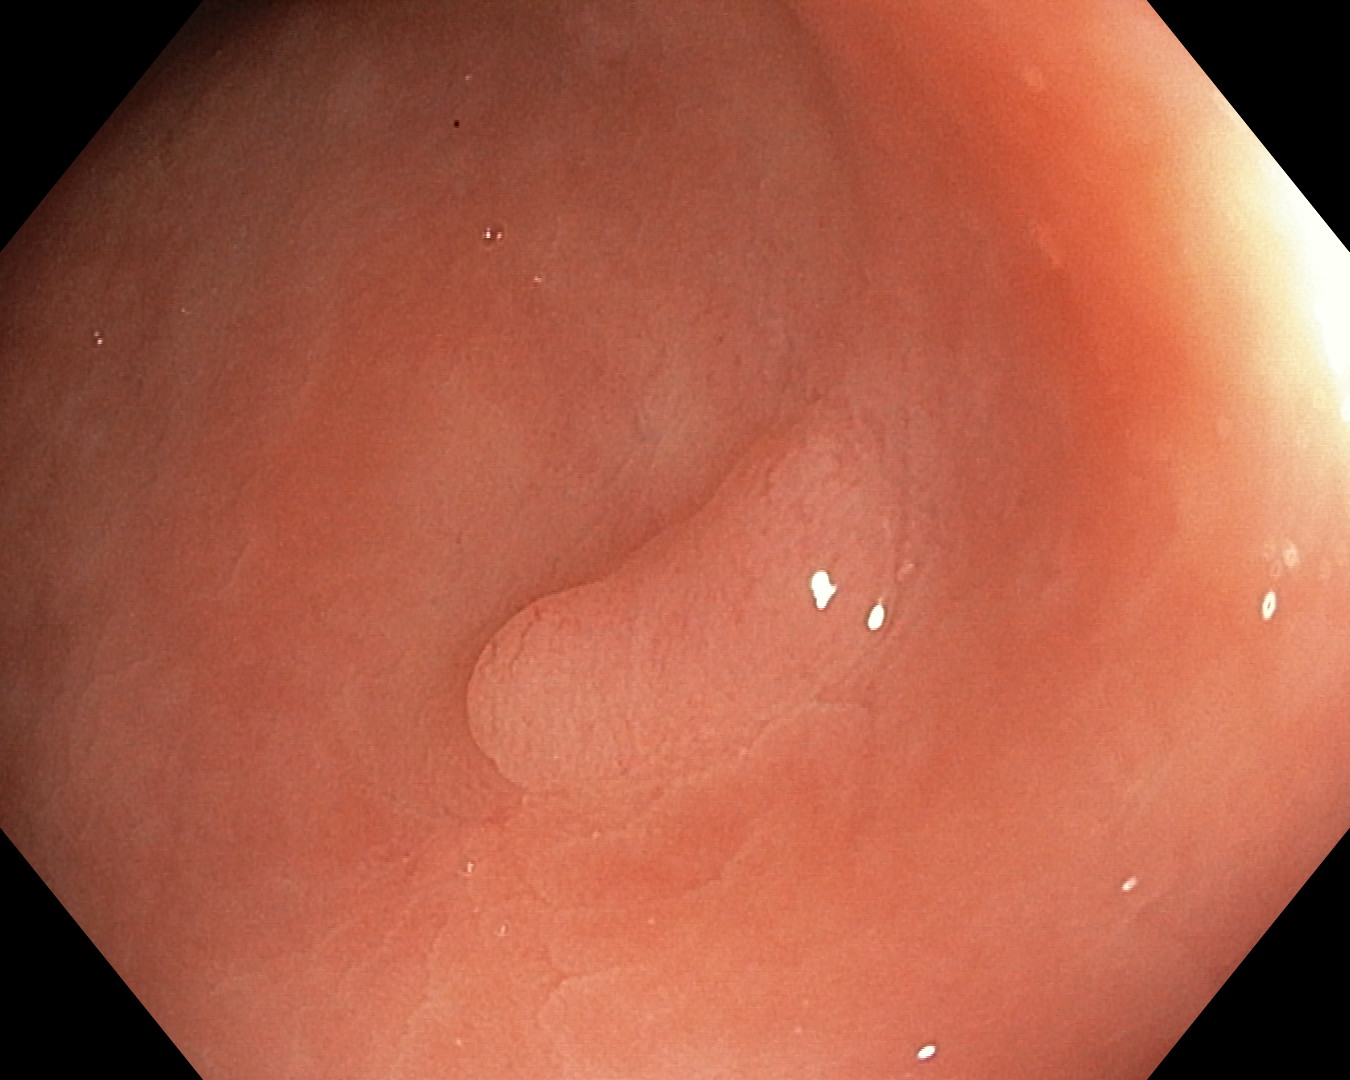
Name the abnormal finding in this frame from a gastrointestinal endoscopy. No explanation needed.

colon polyp